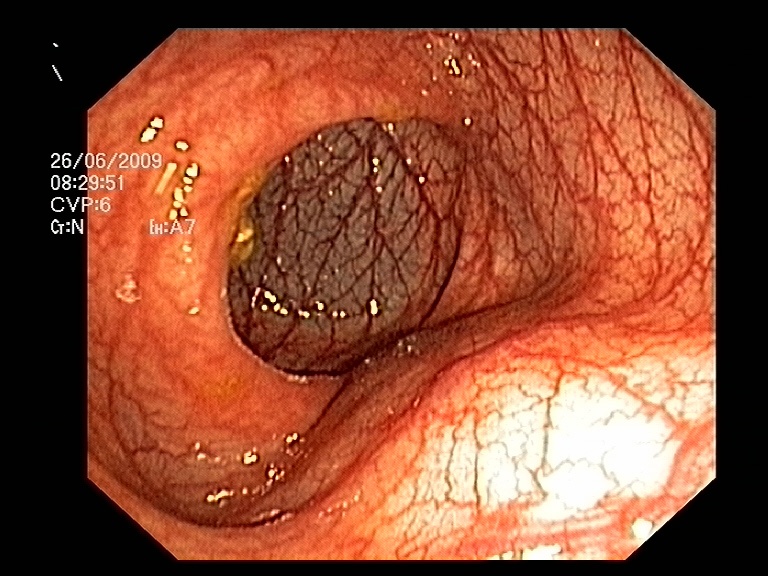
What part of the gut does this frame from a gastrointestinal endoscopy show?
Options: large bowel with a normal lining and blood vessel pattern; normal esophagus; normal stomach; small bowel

large bowel with a normal lining and blood vessel pattern